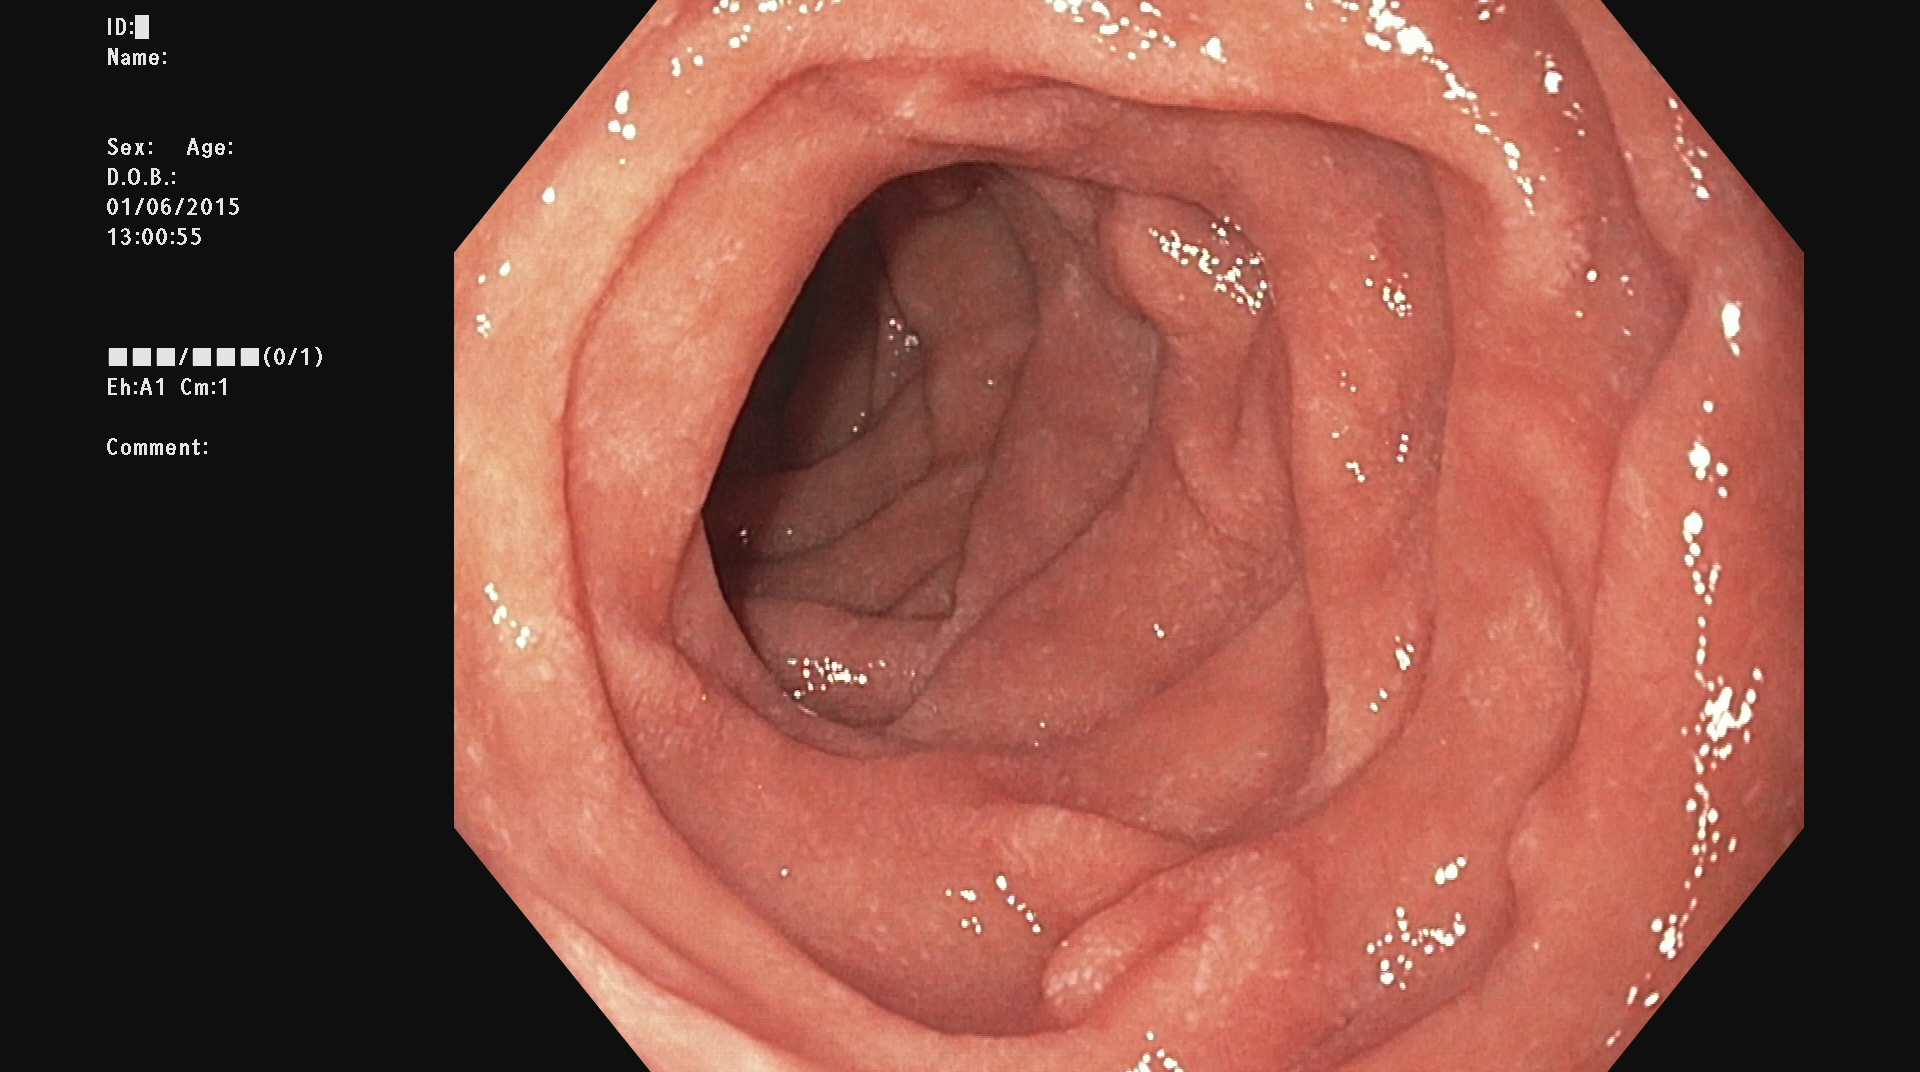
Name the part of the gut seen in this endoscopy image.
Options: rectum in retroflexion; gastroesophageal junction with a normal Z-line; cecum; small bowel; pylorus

small bowel